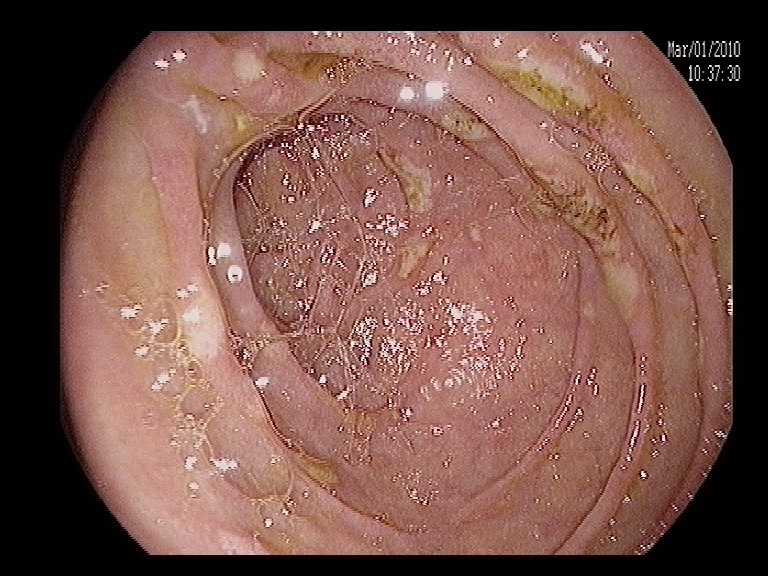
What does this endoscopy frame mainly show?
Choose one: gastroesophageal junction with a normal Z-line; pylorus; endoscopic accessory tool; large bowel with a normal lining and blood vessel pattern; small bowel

small bowel